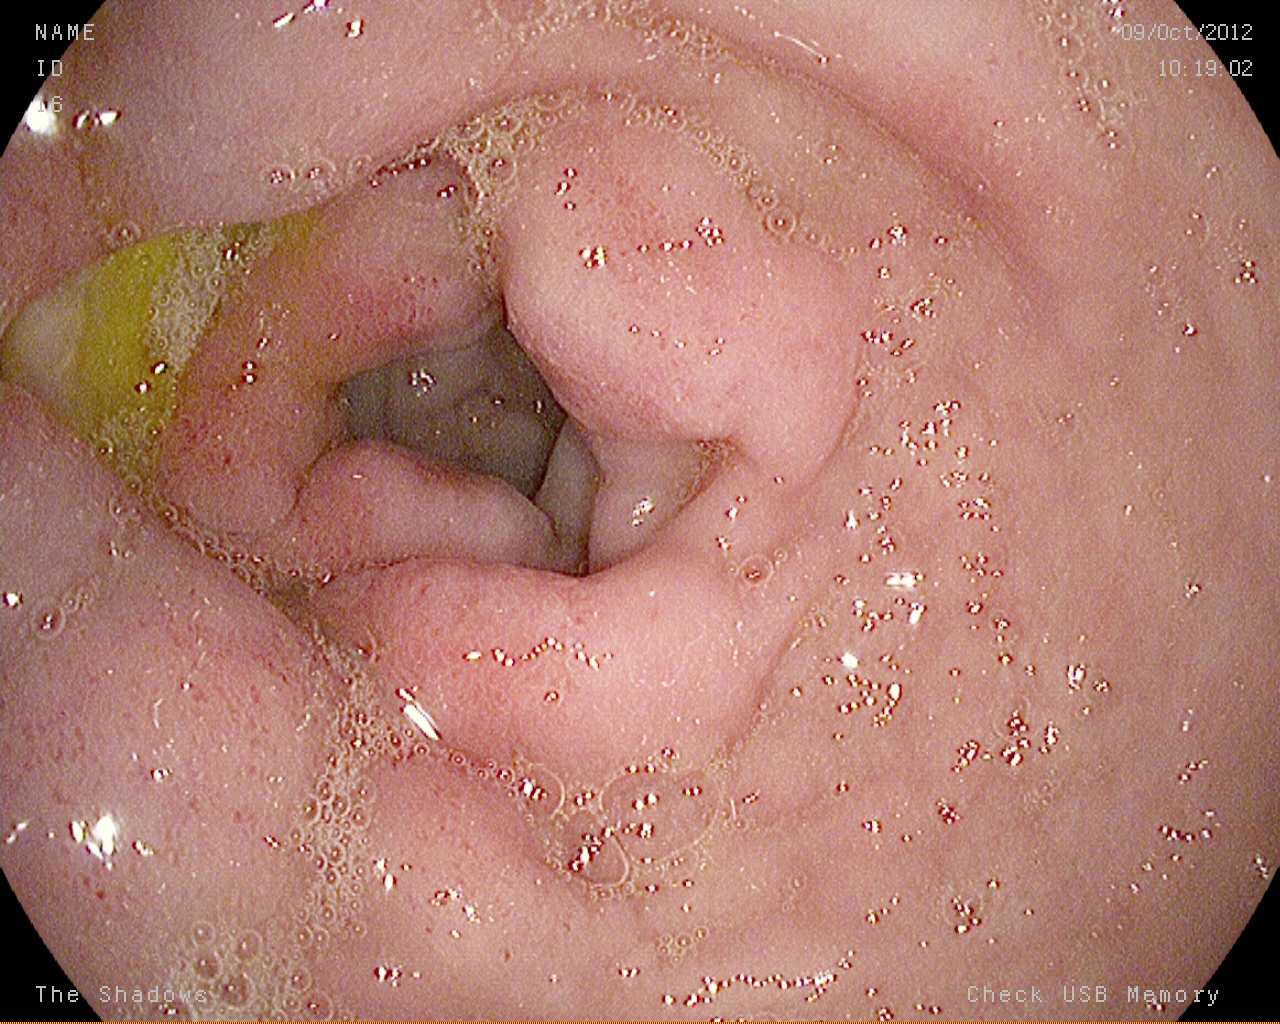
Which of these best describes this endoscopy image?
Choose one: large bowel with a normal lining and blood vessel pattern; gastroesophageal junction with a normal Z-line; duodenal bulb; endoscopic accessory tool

duodenal bulb